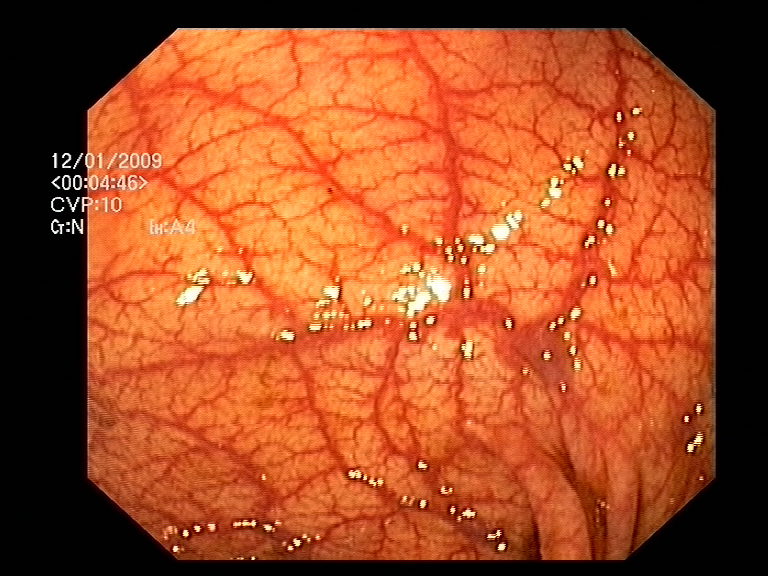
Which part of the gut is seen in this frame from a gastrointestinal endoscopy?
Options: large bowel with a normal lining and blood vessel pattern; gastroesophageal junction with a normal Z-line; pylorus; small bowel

large bowel with a normal lining and blood vessel pattern